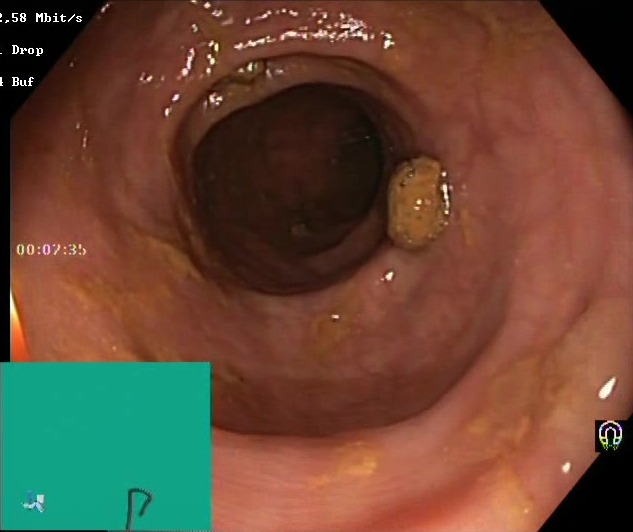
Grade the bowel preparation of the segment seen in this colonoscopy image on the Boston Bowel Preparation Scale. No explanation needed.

Boston Bowel Preparation Scale score 2–3 (adequate preparation)